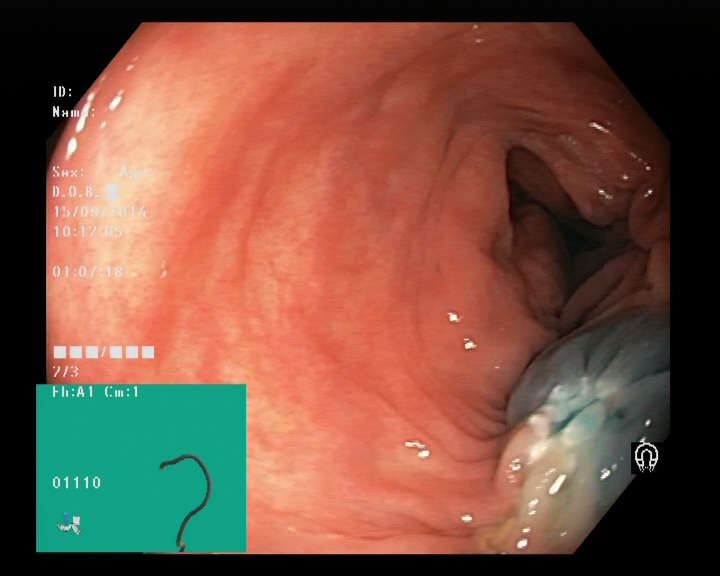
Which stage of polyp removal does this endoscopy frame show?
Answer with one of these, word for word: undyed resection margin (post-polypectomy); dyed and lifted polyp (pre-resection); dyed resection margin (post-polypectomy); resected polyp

dyed resection margin (post-polypectomy)